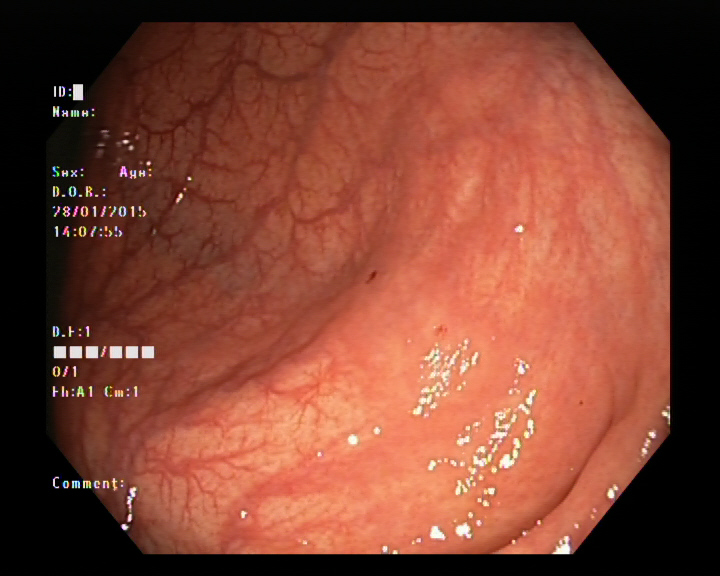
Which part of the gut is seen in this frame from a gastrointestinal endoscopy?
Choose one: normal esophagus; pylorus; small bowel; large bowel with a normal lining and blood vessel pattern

large bowel with a normal lining and blood vessel pattern